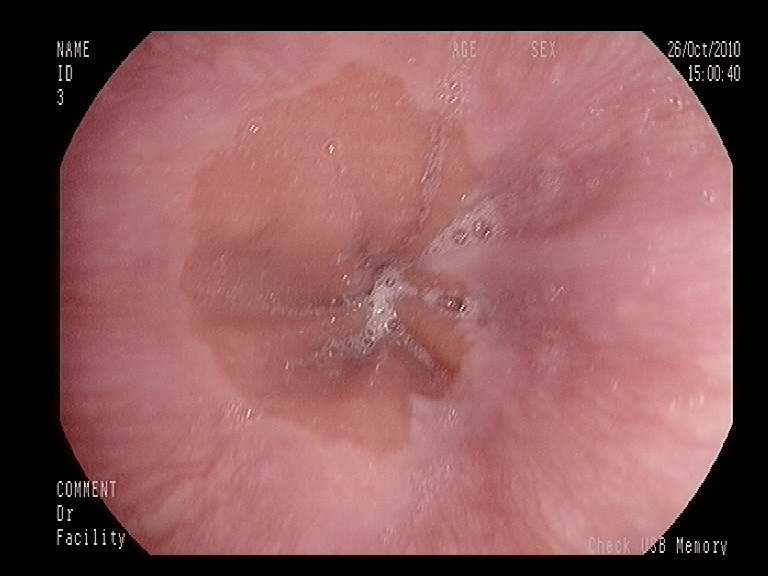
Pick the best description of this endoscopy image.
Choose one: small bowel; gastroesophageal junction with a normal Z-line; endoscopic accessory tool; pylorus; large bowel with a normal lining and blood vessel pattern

gastroesophageal junction with a normal Z-line